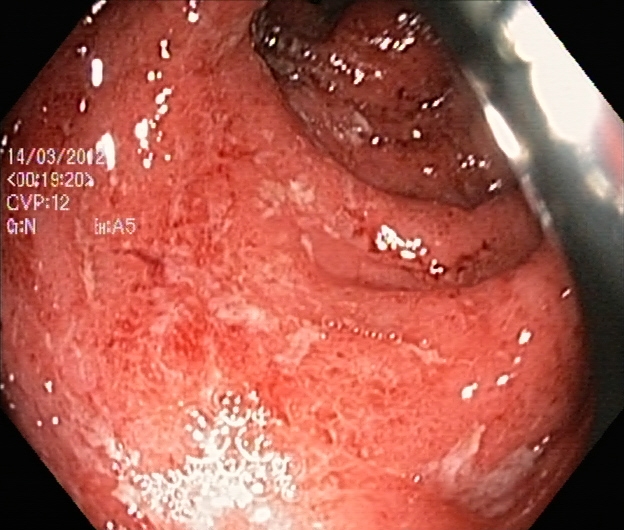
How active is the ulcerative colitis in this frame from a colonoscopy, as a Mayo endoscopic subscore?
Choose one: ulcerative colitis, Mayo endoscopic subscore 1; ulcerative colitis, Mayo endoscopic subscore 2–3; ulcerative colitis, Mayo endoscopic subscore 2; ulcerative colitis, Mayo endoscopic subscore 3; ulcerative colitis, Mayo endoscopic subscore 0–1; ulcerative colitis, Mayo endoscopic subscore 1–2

ulcerative colitis, Mayo endoscopic subscore 2